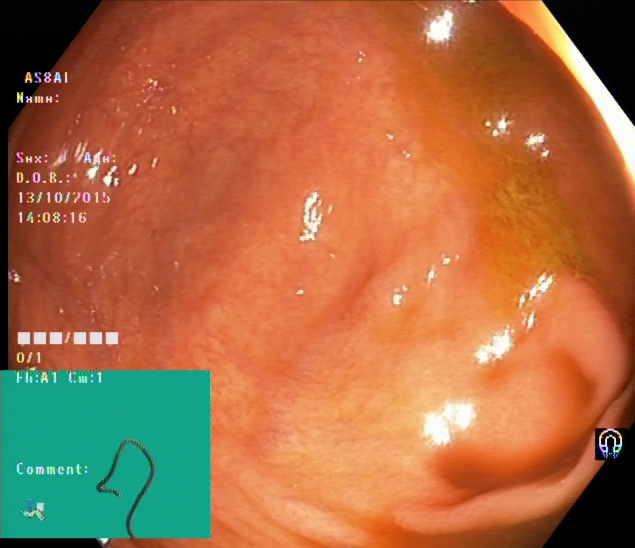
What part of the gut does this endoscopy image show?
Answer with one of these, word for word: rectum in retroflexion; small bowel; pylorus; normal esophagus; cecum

cecum